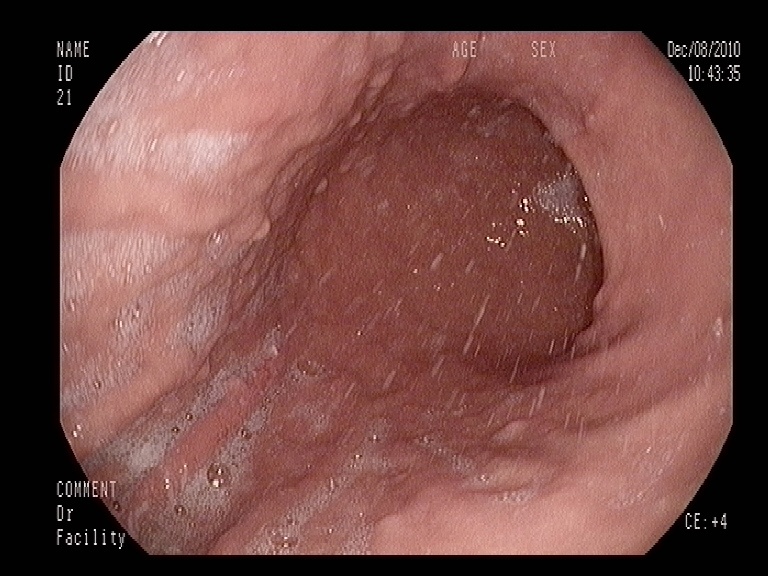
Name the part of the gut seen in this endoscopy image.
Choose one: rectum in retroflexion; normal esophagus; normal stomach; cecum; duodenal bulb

normal stomach